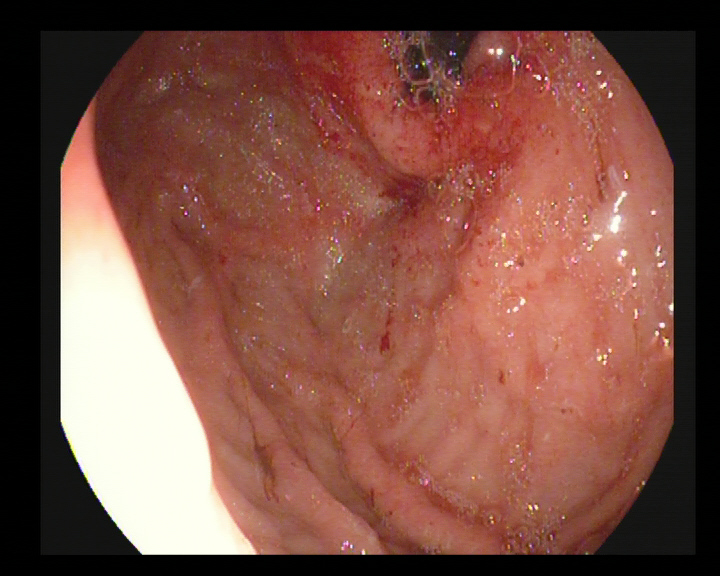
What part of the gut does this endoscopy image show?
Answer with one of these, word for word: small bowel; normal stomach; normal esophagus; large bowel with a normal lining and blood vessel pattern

normal stomach